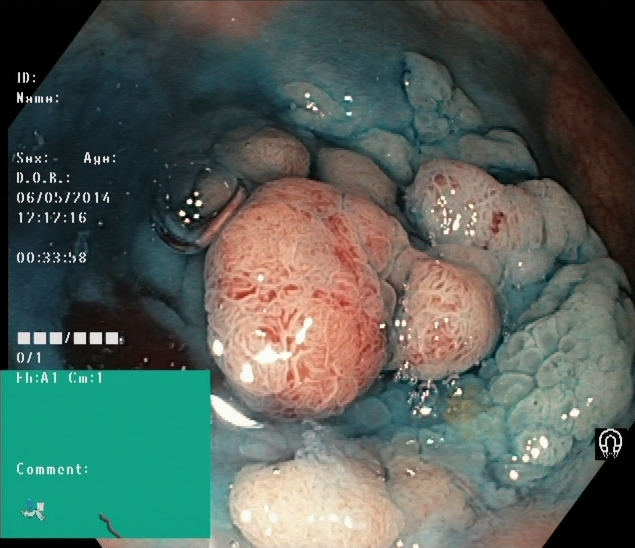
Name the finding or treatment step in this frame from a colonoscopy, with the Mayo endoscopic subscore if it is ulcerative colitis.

dyed and lifted polyp (pre-resection)